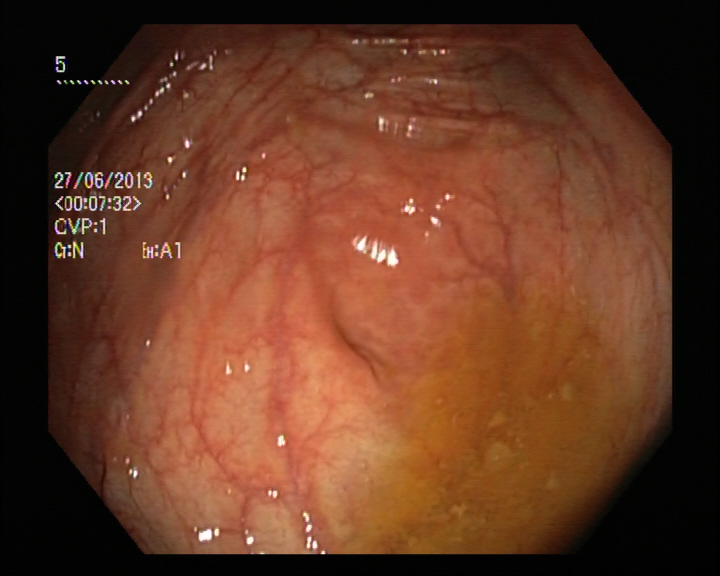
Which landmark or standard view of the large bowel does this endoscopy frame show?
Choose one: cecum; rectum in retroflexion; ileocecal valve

cecum